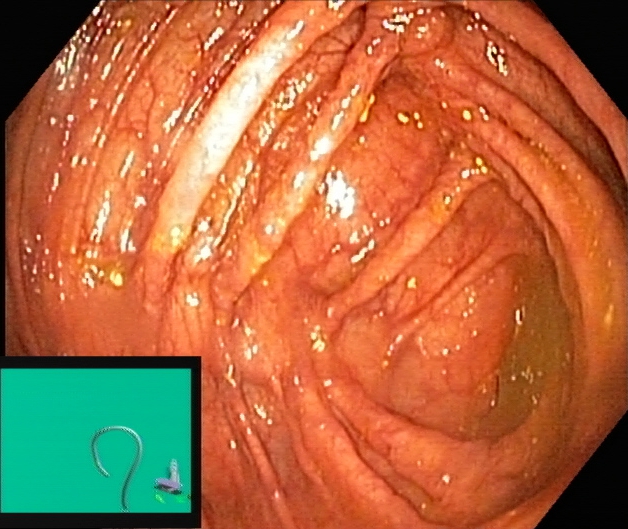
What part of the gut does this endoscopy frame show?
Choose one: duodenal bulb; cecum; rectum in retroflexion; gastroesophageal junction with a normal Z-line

cecum